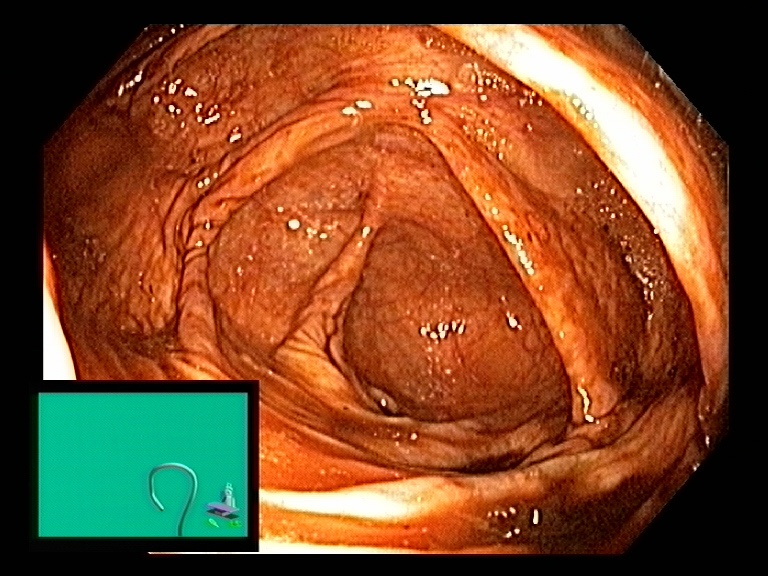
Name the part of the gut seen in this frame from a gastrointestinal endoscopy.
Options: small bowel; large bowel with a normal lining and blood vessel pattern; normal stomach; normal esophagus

large bowel with a normal lining and blood vessel pattern